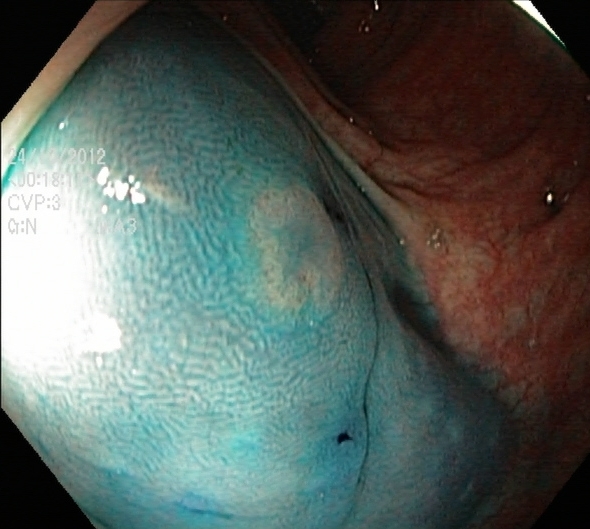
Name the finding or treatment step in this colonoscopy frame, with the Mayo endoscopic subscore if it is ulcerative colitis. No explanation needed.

dyed and lifted polyp (pre-resection)